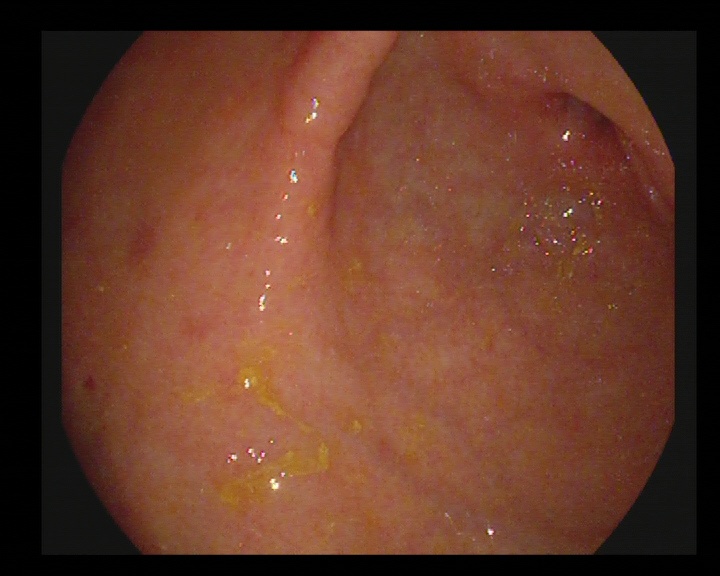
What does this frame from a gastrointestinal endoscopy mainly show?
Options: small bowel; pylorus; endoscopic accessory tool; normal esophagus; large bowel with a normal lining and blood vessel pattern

pylorus